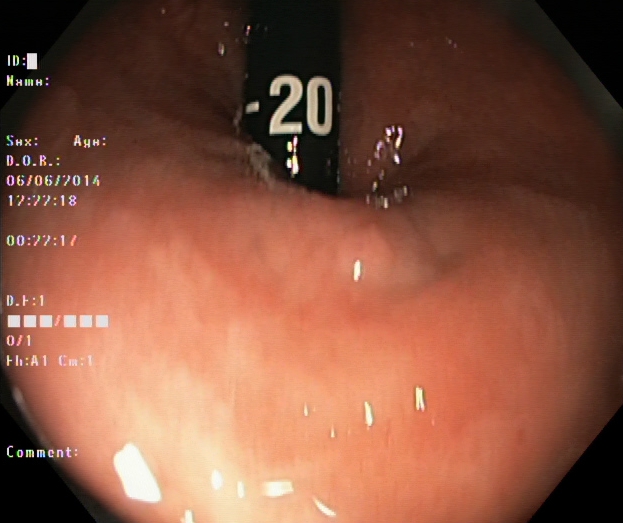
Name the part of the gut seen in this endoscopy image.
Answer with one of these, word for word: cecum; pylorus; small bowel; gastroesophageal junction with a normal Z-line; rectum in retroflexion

rectum in retroflexion